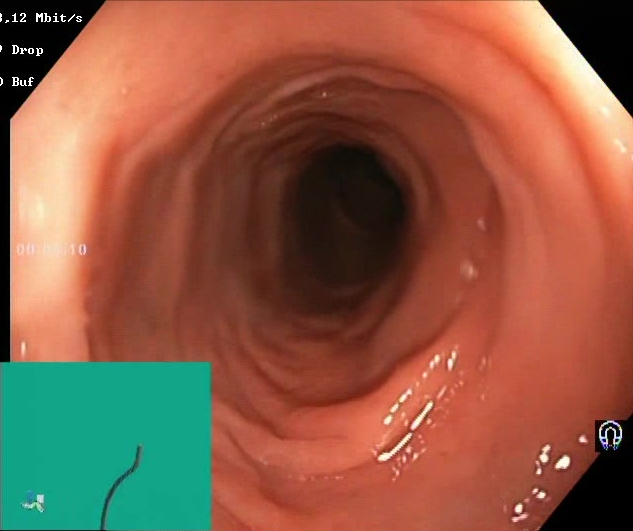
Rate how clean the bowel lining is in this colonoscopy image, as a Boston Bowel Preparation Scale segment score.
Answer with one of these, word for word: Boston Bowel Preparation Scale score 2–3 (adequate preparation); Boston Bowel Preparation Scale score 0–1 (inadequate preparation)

Boston Bowel Preparation Scale score 2–3 (adequate preparation)